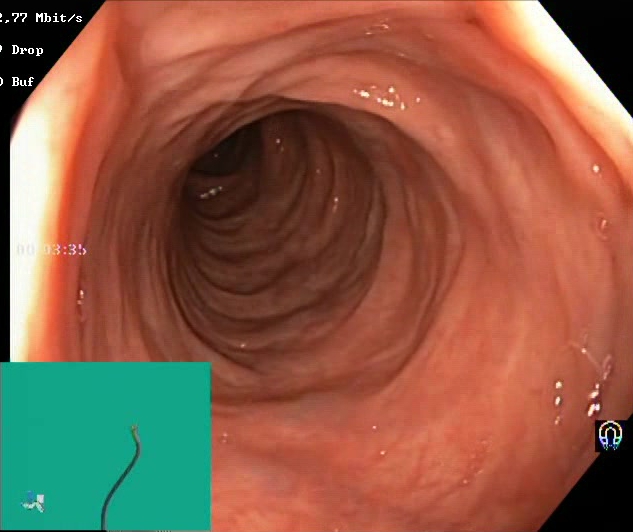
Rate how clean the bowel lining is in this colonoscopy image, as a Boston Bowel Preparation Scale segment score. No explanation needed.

Boston Bowel Preparation Scale score 2–3 (adequate preparation)